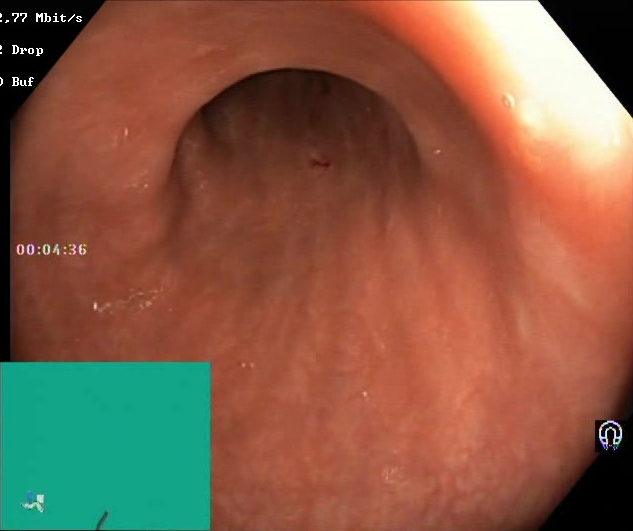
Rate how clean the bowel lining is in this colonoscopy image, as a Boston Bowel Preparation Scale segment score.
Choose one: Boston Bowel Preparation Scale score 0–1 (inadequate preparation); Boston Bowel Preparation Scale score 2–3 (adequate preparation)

Boston Bowel Preparation Scale score 2–3 (adequate preparation)